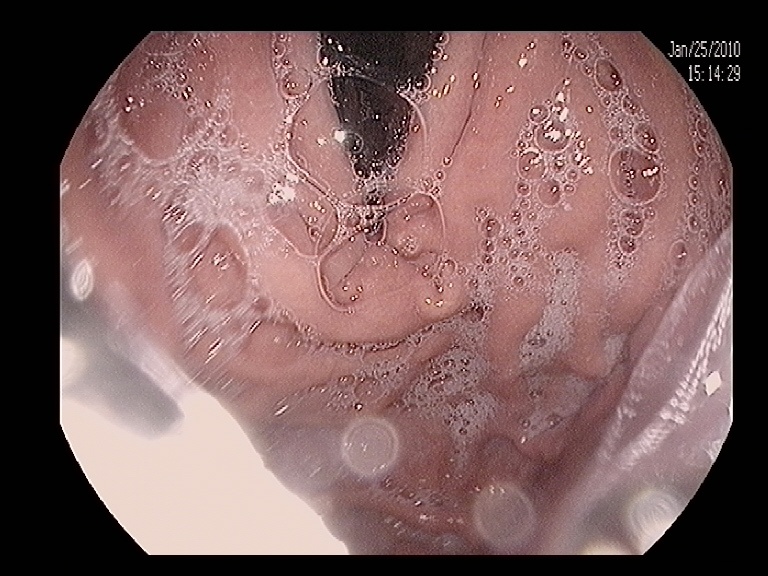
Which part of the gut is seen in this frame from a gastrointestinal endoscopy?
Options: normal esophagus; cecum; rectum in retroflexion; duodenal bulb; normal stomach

normal stomach